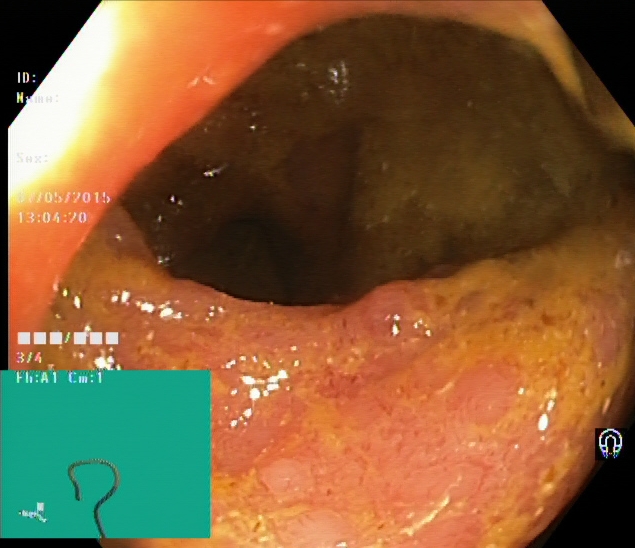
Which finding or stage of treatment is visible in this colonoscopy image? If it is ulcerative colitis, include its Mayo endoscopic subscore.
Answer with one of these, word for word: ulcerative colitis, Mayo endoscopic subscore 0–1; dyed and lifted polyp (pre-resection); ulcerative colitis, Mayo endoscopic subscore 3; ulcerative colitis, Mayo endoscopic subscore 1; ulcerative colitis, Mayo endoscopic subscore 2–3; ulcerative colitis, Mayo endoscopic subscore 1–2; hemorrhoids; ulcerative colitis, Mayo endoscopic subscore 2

ulcerative colitis, Mayo endoscopic subscore 2